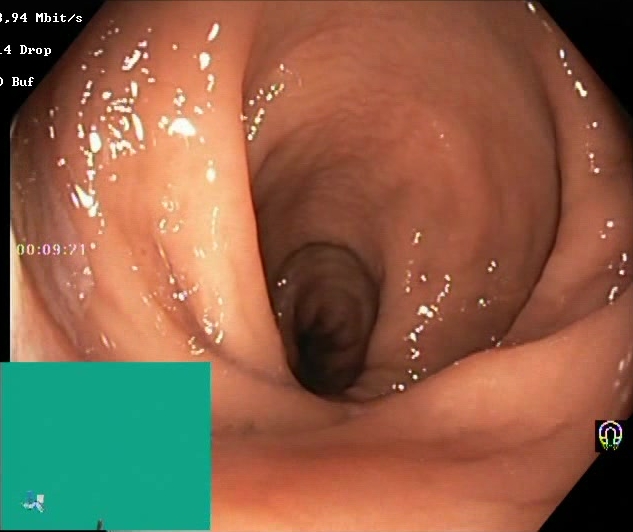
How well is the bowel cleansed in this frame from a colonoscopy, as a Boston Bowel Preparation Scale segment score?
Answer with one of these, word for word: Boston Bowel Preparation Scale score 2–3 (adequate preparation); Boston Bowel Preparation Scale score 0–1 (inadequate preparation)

Boston Bowel Preparation Scale score 2–3 (adequate preparation)